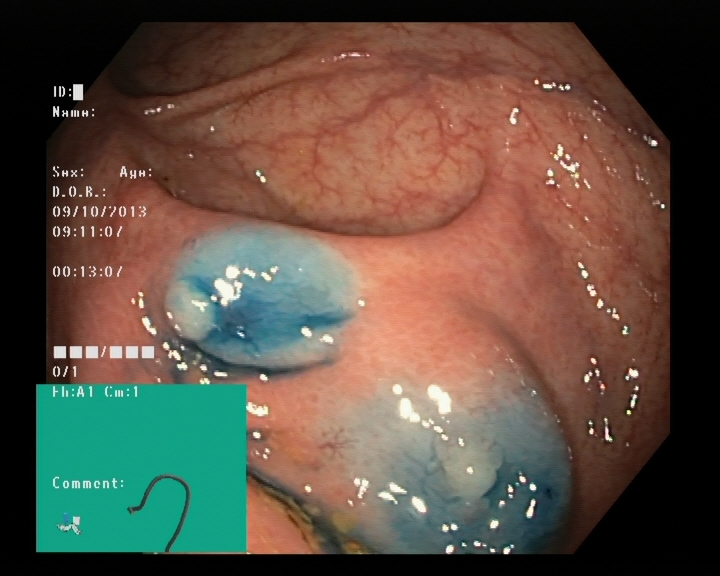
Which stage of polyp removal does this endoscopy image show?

dyed and lifted polyp (pre-resection)